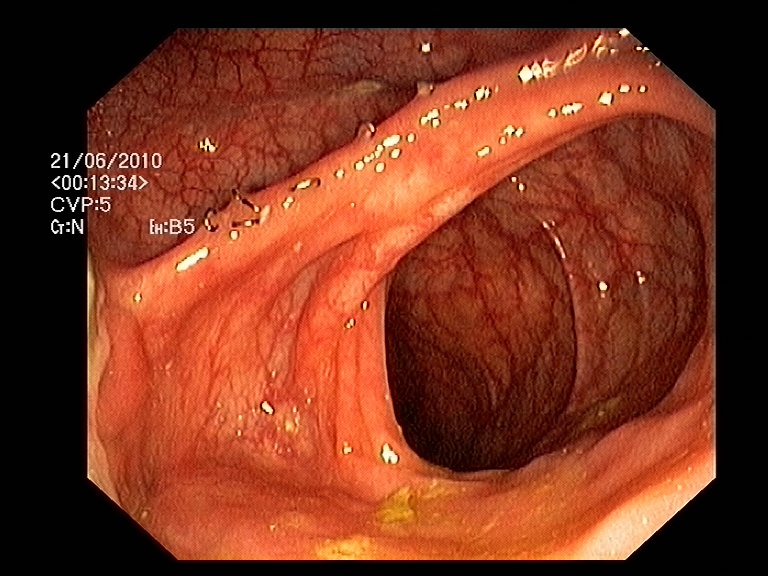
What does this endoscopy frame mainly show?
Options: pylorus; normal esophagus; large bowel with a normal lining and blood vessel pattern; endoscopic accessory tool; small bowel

large bowel with a normal lining and blood vessel pattern